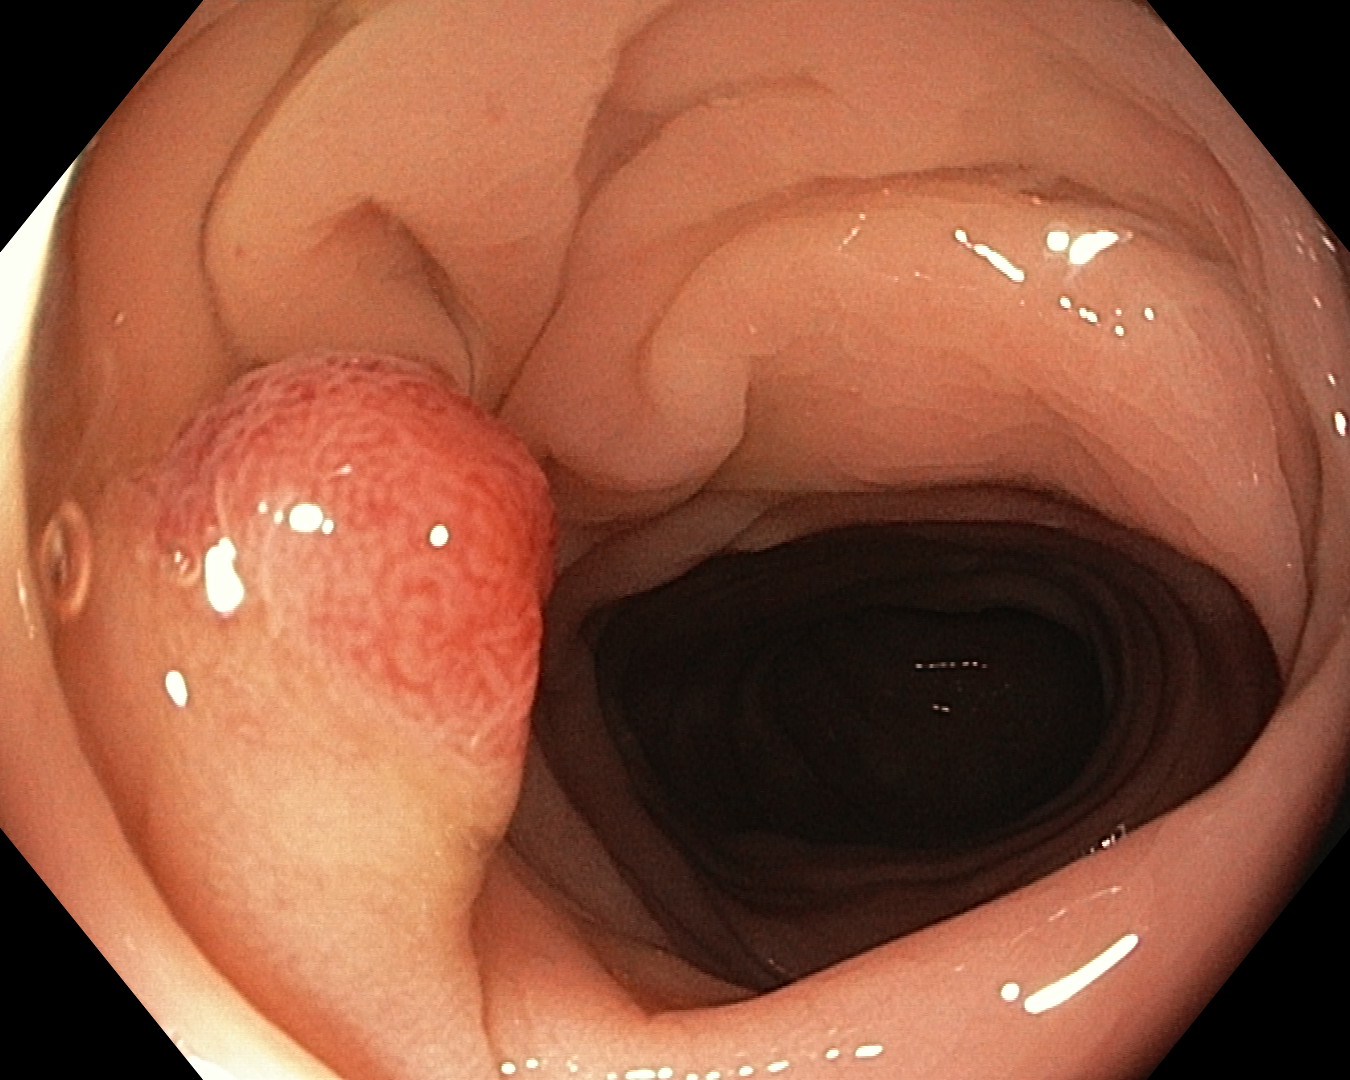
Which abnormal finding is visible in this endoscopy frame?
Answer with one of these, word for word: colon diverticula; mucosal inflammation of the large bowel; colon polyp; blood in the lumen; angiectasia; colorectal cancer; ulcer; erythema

colon polyp